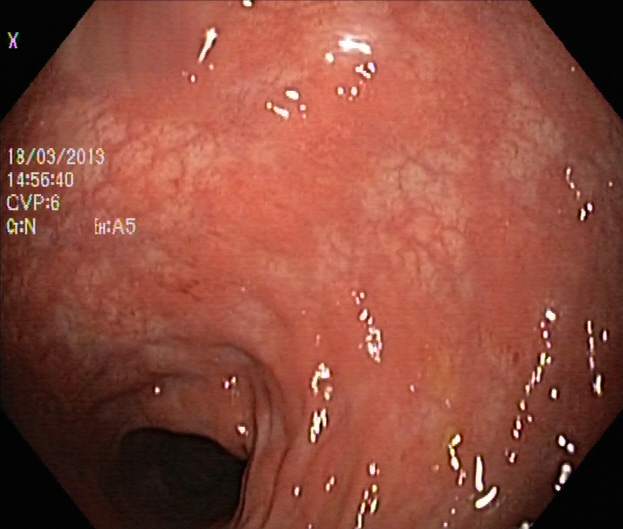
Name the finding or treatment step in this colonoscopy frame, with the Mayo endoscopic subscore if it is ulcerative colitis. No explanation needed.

ulcerative colitis, Mayo endoscopic subscore 1